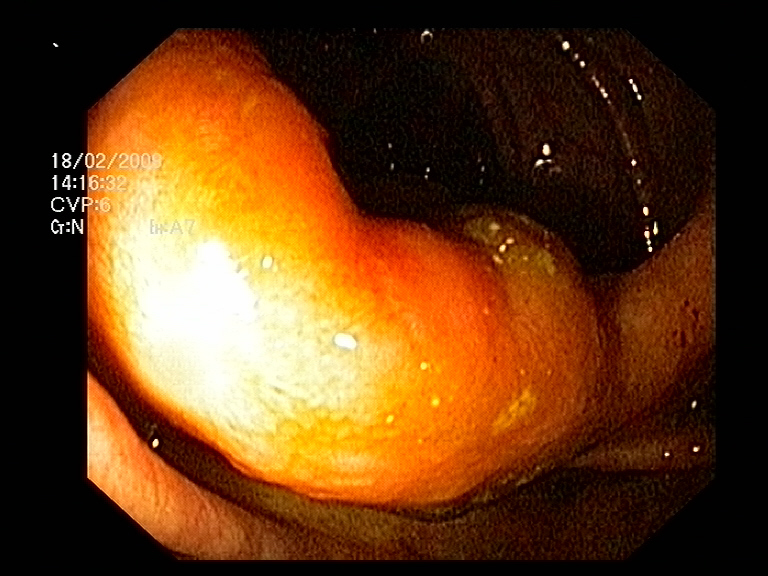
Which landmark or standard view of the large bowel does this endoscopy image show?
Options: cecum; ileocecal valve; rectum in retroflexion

ileocecal valve